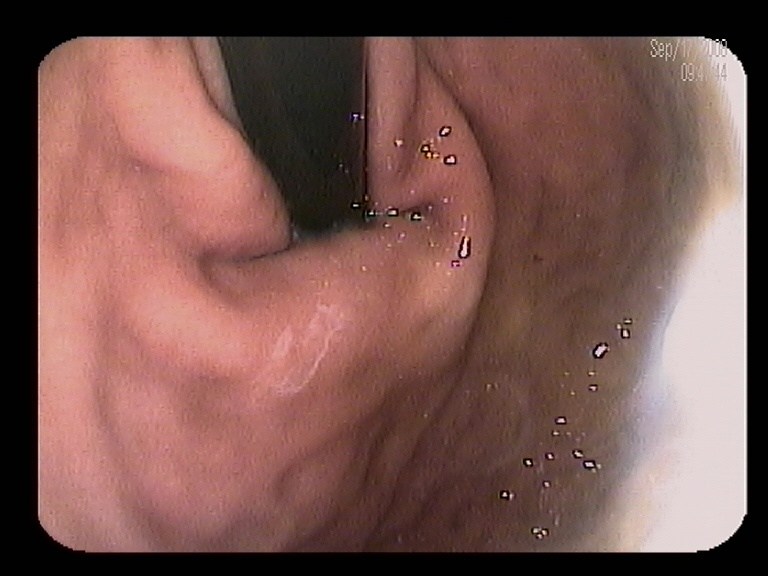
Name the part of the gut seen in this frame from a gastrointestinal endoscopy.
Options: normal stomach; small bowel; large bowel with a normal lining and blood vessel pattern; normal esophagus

normal stomach